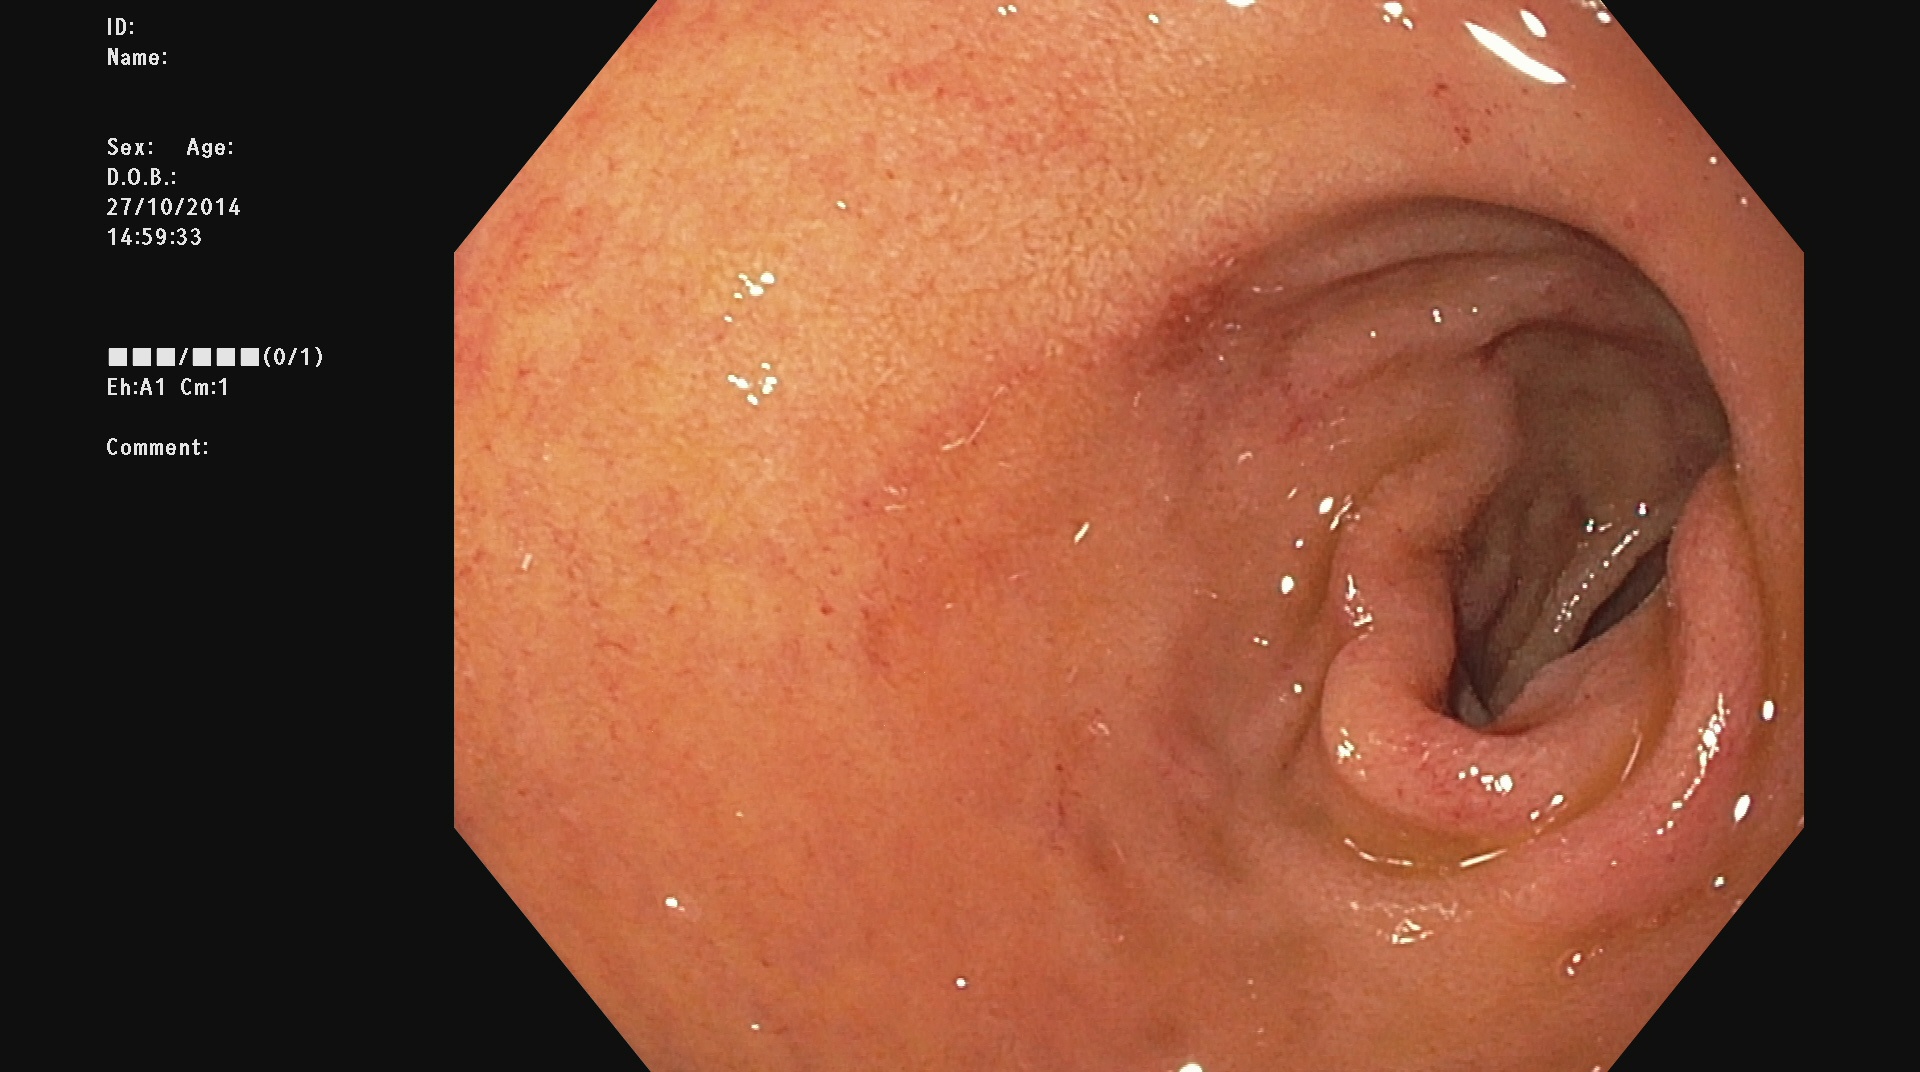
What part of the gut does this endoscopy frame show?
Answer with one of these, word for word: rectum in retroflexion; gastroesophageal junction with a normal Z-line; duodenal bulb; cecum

duodenal bulb